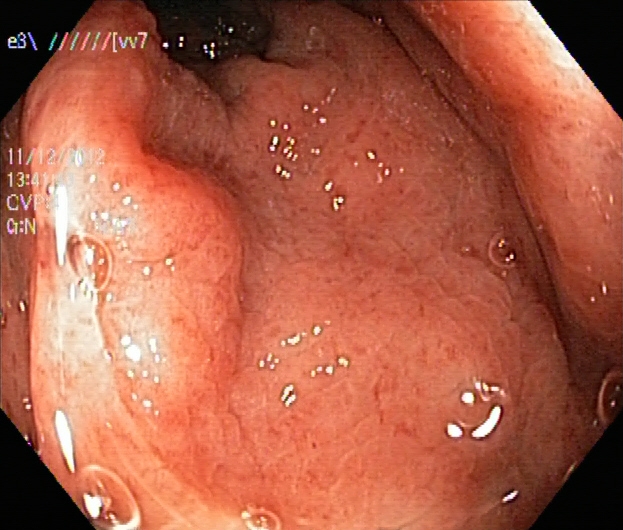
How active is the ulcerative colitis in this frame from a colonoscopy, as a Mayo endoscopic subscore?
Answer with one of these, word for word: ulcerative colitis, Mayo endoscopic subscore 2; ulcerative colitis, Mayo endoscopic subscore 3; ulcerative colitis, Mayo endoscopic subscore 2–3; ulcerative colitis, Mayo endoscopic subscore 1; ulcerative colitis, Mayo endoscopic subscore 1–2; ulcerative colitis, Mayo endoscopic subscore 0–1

ulcerative colitis, Mayo endoscopic subscore 2